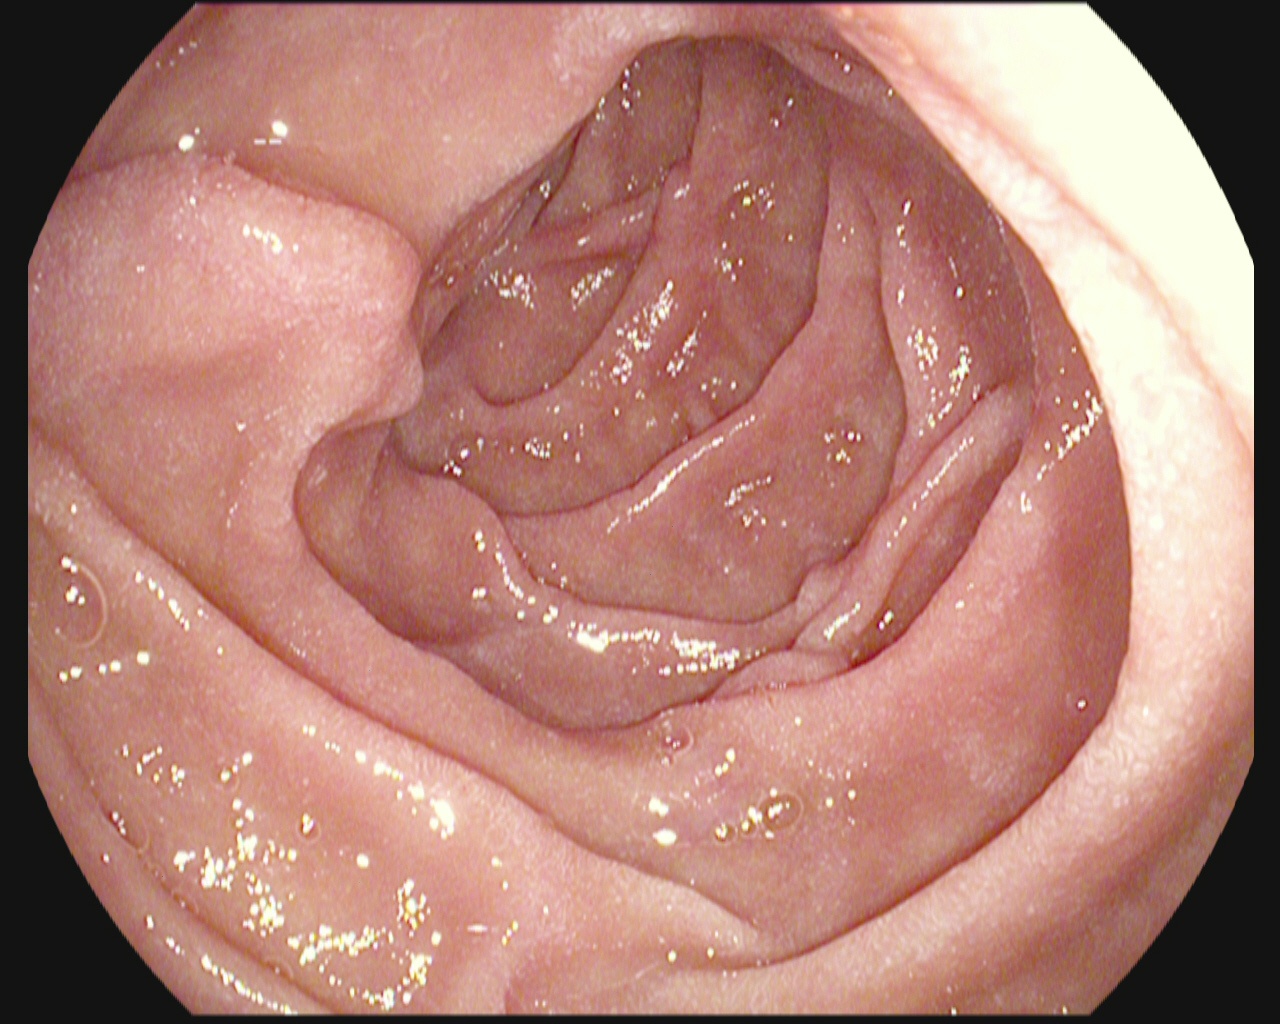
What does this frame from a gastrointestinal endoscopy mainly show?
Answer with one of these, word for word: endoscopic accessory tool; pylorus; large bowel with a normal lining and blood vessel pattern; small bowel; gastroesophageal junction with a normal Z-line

small bowel